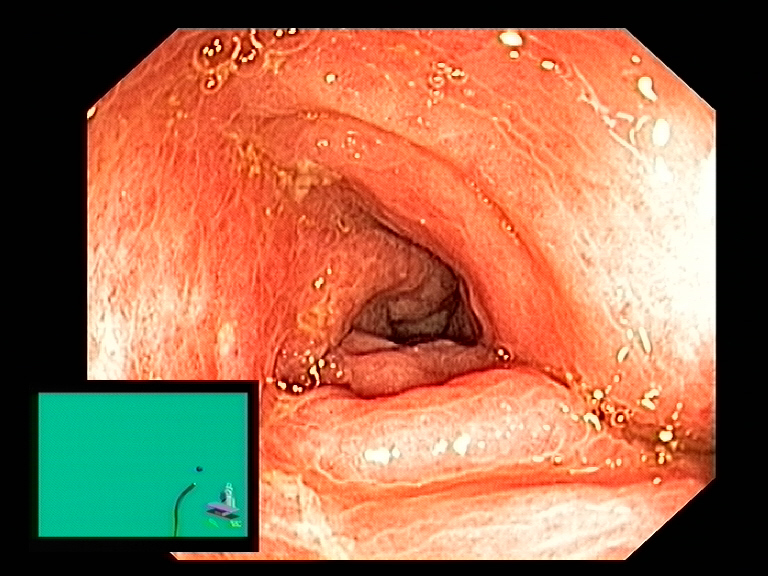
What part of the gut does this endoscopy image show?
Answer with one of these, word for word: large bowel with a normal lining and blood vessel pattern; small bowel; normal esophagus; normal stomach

large bowel with a normal lining and blood vessel pattern